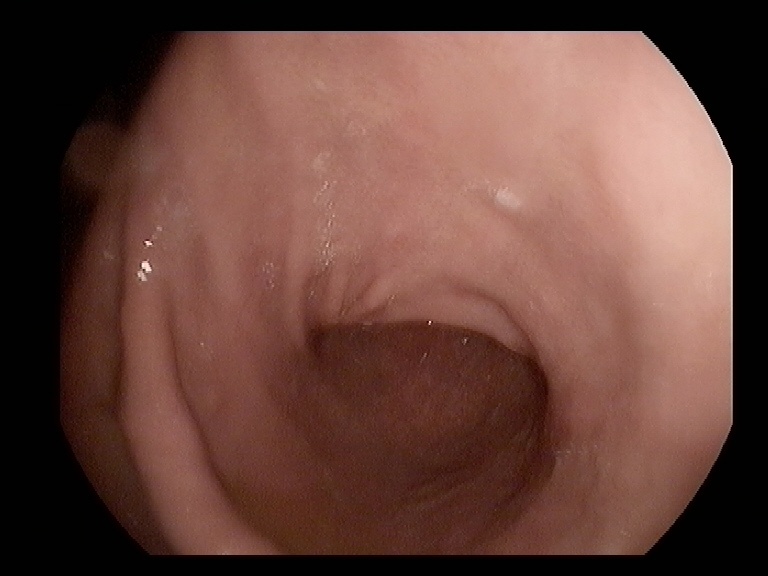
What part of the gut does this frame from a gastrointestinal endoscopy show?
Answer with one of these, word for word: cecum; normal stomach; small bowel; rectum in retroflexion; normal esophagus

normal stomach